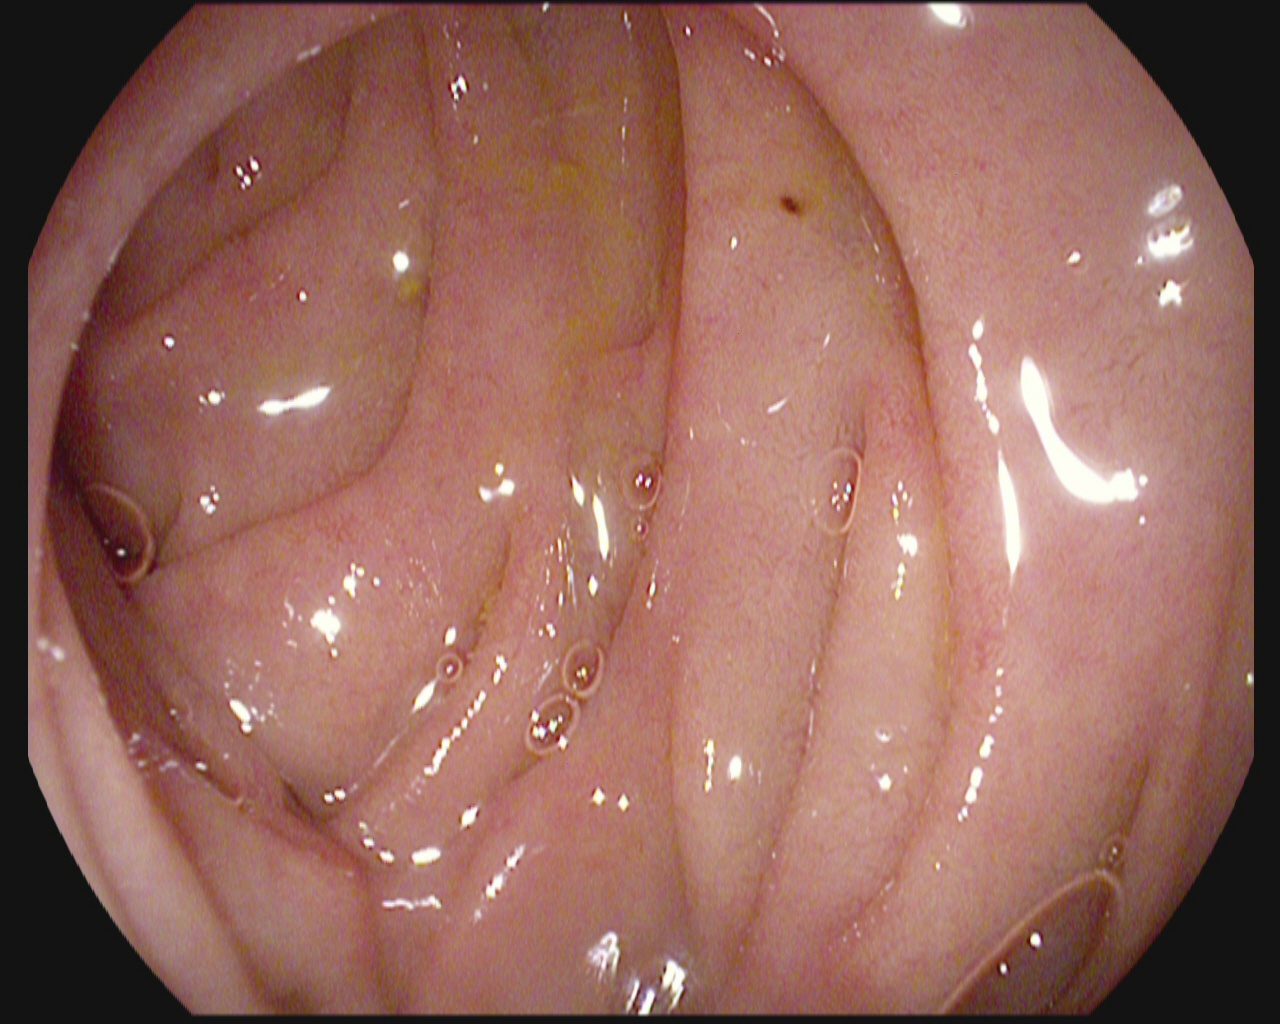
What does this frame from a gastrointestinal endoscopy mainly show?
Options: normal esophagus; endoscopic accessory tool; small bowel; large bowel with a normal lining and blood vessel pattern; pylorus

small bowel